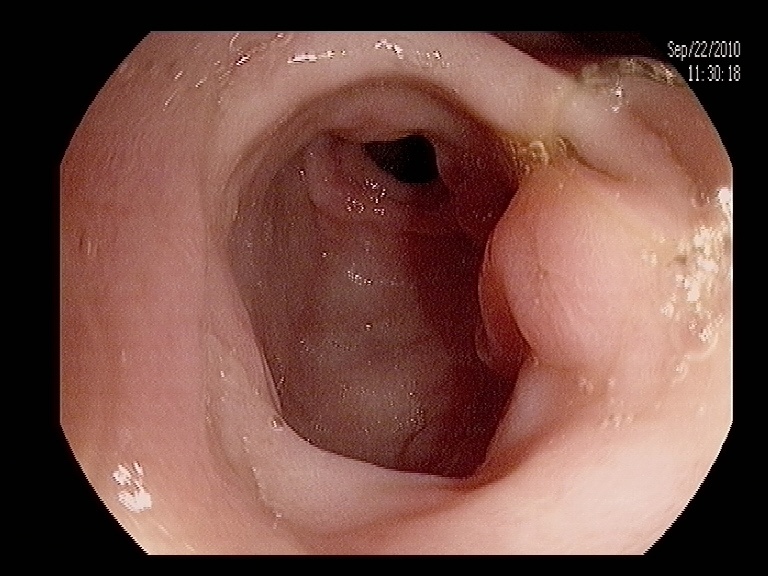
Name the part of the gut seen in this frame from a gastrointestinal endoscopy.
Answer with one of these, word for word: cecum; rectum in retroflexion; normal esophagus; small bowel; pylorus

pylorus